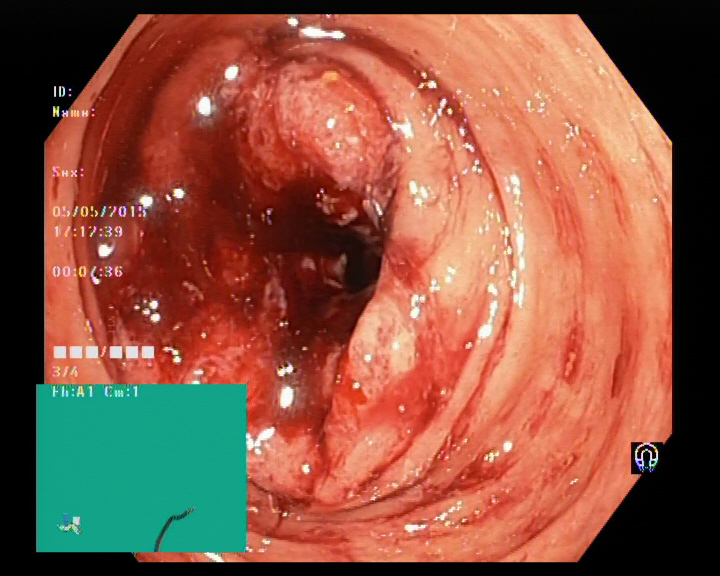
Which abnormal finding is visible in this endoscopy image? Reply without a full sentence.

blood in the lumen